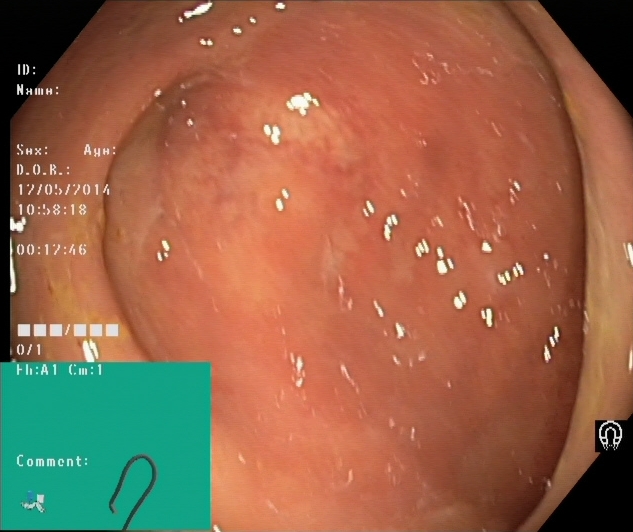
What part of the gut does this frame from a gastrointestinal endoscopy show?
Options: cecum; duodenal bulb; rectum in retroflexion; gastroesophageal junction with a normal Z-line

cecum